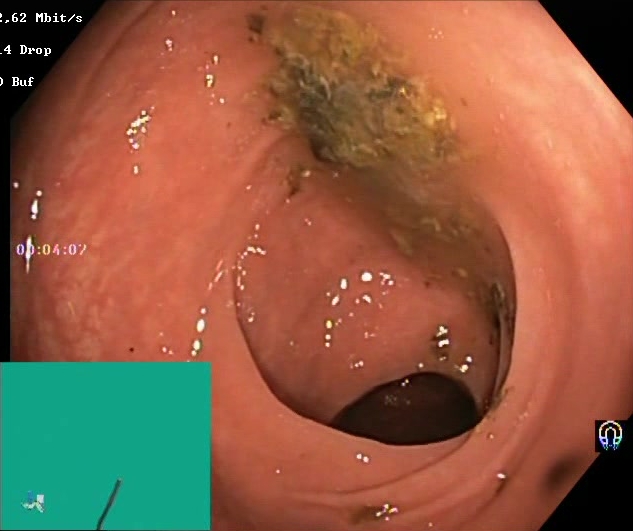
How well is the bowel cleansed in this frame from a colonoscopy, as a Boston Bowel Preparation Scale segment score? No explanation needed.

Boston Bowel Preparation Scale score 0–1 (inadequate preparation)